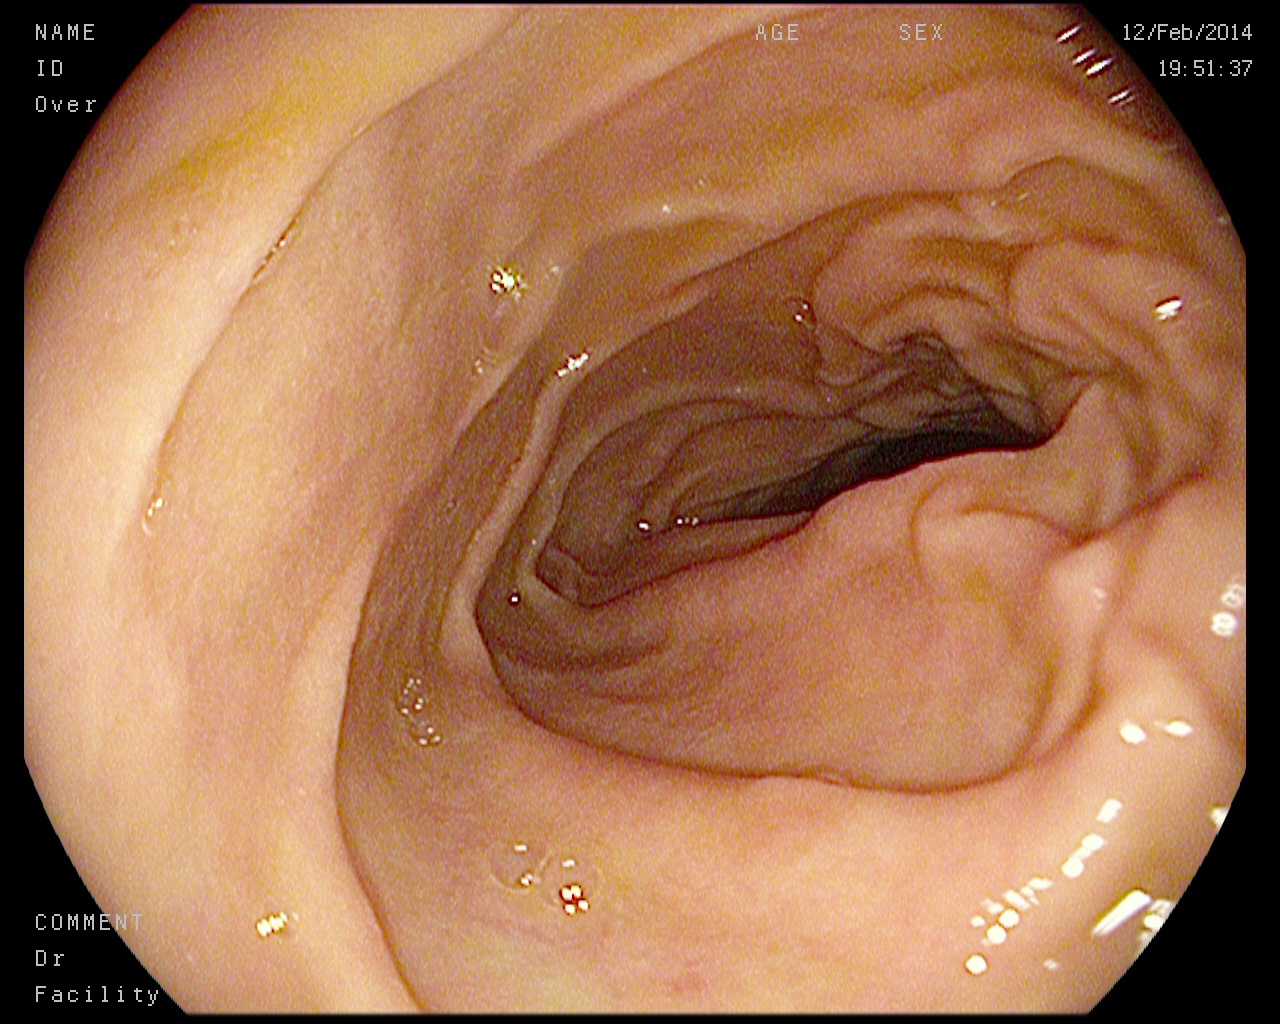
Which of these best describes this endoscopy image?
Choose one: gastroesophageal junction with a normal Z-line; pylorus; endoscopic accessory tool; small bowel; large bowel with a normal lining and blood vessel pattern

small bowel